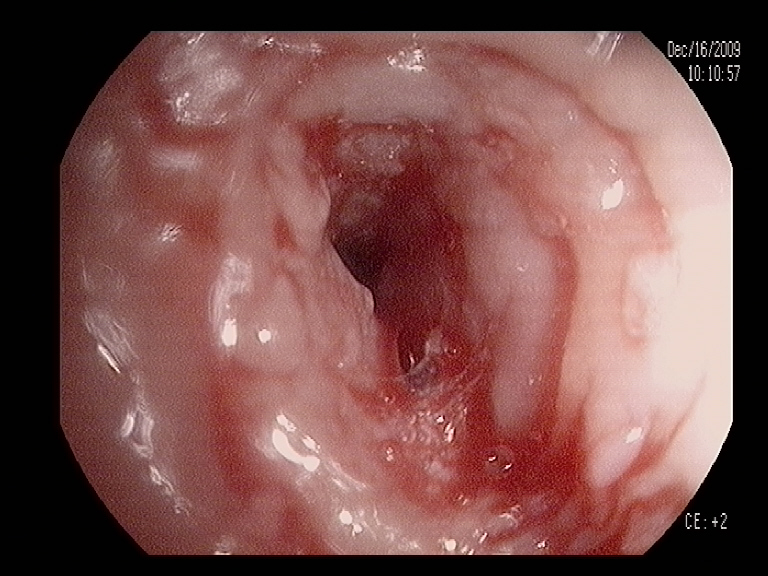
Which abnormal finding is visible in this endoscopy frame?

esophagitis